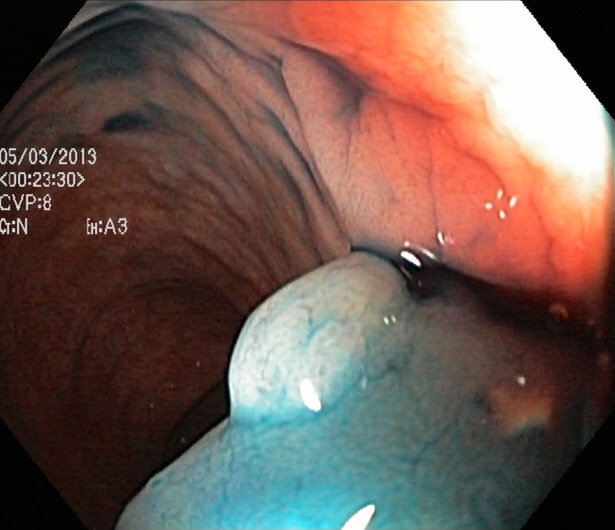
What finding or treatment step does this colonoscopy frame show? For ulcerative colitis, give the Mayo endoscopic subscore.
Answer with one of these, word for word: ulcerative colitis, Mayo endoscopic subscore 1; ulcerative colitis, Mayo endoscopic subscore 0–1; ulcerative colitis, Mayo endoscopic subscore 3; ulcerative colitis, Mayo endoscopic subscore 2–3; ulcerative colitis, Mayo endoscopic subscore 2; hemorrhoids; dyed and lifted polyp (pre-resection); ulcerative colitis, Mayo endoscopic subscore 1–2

dyed and lifted polyp (pre-resection)